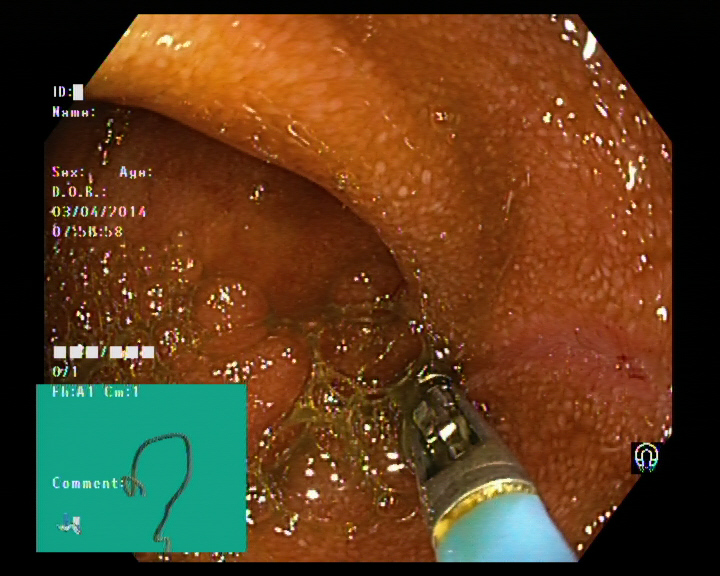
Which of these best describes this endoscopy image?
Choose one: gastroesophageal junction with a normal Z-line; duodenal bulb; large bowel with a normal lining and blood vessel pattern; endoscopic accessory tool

endoscopic accessory tool